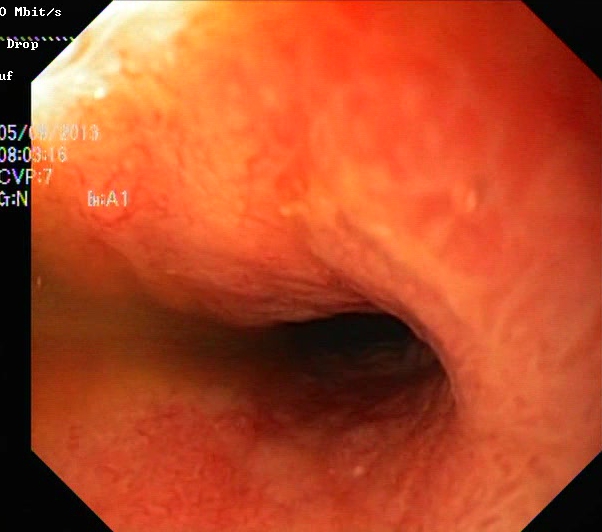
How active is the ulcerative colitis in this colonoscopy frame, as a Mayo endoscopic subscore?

ulcerative colitis, Mayo endoscopic subscore 2